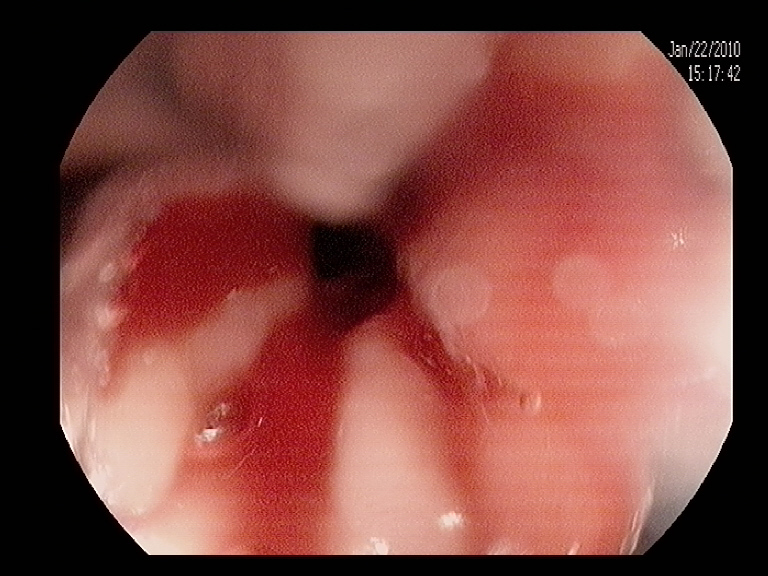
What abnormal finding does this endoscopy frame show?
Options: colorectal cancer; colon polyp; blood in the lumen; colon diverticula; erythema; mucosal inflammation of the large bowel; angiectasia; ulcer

blood in the lumen